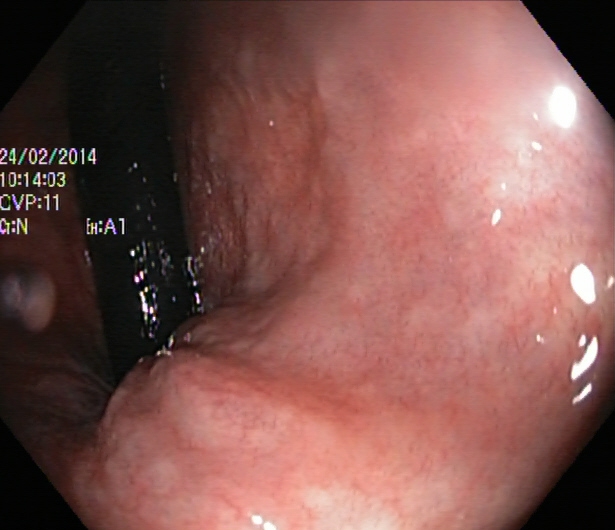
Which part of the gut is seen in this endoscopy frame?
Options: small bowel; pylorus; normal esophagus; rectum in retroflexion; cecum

rectum in retroflexion